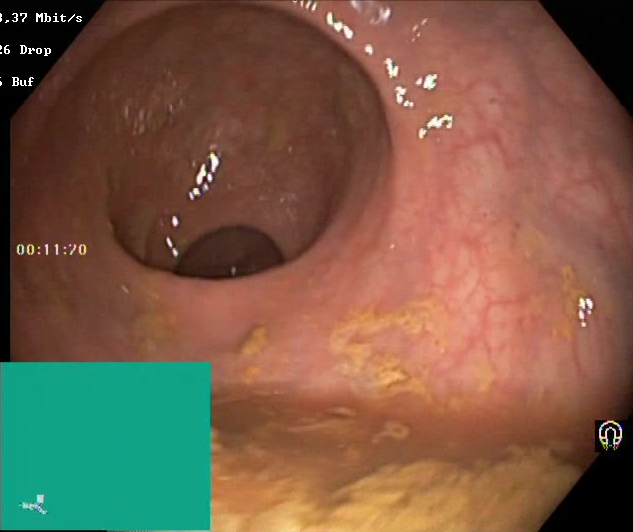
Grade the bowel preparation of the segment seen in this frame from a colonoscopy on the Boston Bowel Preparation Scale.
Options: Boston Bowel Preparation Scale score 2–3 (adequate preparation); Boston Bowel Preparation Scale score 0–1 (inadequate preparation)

Boston Bowel Preparation Scale score 0–1 (inadequate preparation)